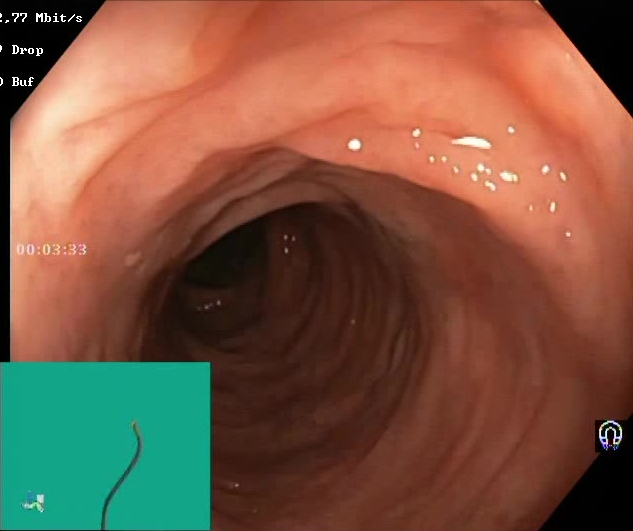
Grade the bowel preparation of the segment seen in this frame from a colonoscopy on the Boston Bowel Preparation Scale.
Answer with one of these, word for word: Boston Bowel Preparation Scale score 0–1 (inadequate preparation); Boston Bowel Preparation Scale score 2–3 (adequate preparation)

Boston Bowel Preparation Scale score 2–3 (adequate preparation)